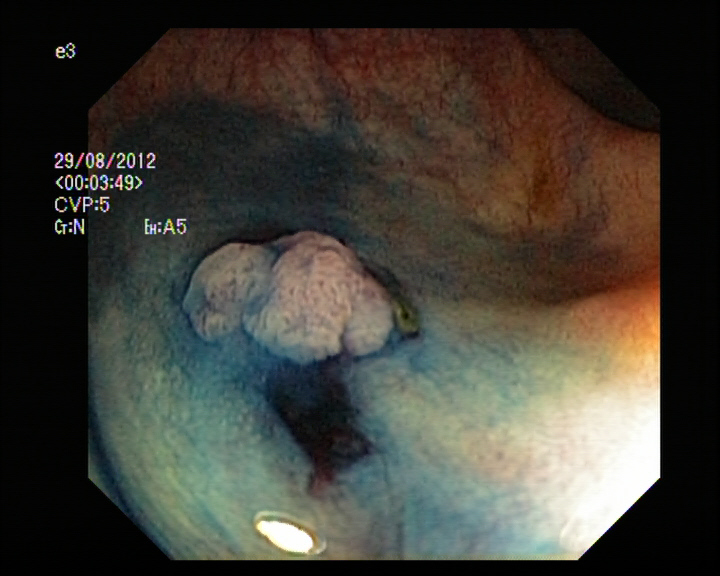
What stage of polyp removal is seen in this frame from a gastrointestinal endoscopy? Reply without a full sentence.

dyed and lifted polyp (pre-resection)